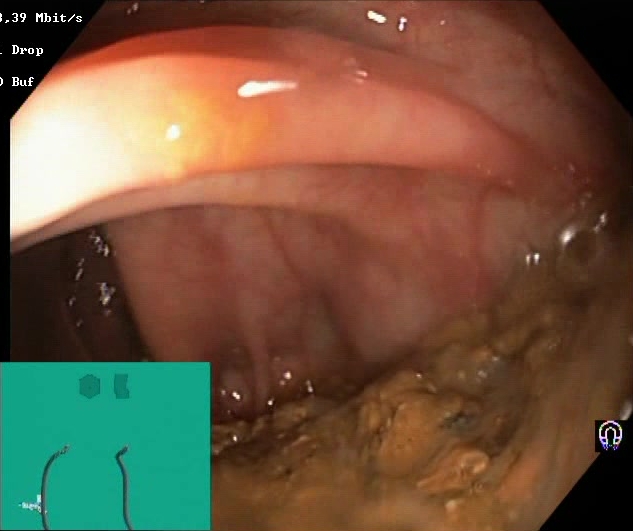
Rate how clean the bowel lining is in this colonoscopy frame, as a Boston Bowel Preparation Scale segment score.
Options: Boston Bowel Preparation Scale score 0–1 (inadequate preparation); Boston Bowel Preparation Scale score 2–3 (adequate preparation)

Boston Bowel Preparation Scale score 0–1 (inadequate preparation)